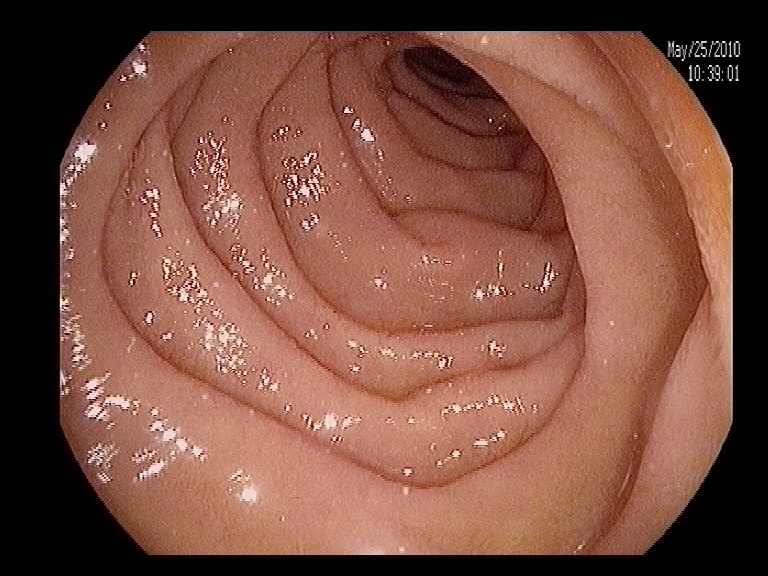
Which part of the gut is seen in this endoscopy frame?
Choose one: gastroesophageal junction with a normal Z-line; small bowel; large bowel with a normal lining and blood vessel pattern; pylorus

small bowel